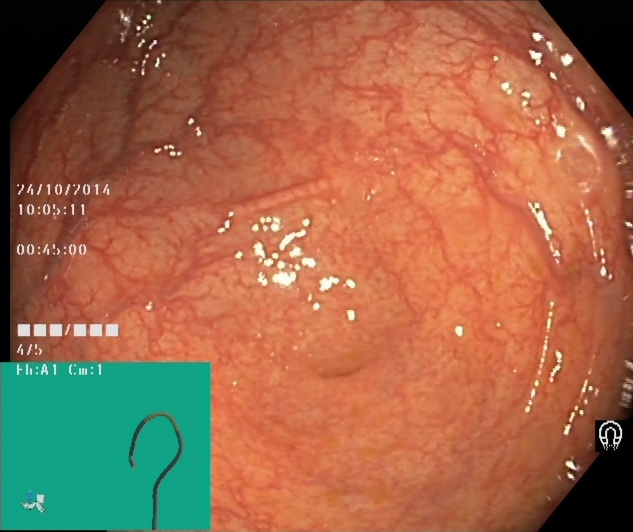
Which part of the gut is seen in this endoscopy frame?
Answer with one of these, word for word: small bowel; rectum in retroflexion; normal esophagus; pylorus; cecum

cecum